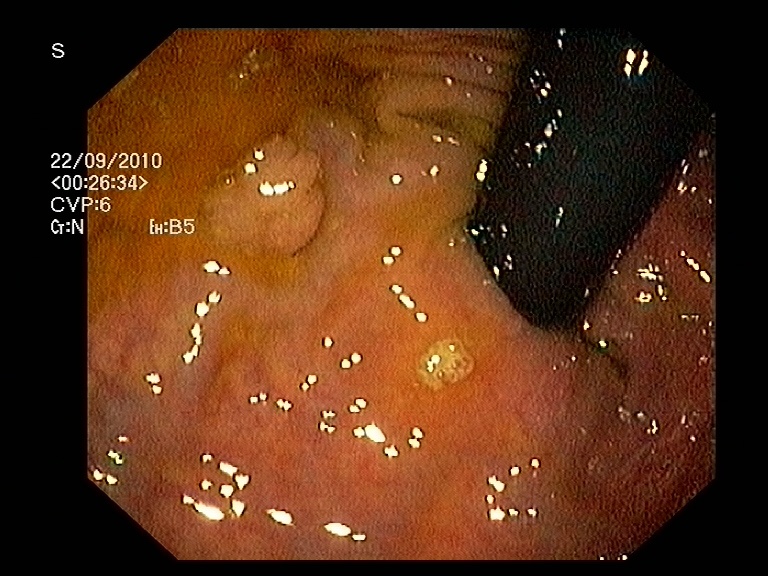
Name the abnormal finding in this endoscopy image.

gastric polyp